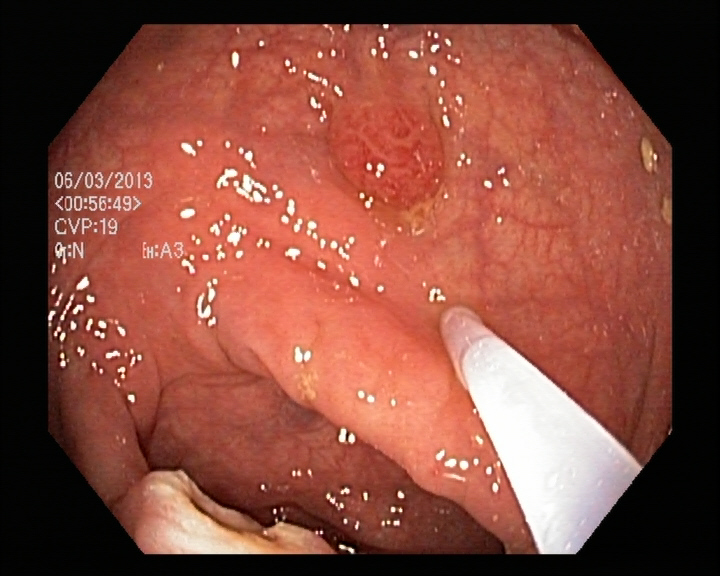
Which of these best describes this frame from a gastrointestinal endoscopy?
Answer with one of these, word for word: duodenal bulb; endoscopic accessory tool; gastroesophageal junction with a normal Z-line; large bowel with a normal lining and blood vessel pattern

endoscopic accessory tool